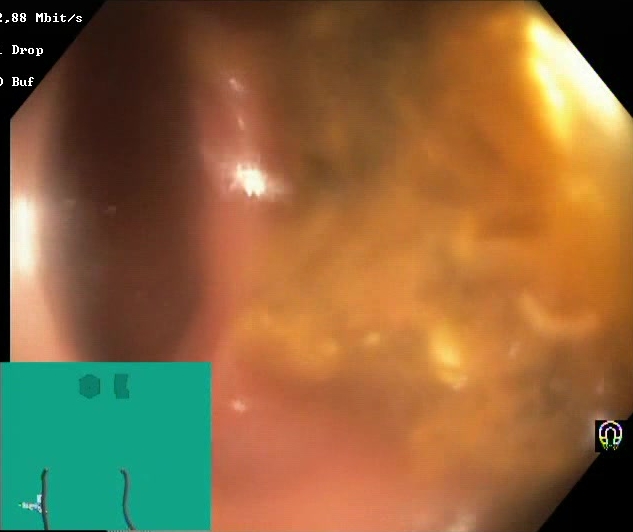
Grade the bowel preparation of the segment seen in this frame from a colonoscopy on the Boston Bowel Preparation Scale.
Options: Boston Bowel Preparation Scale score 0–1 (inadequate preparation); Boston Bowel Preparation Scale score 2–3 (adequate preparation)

Boston Bowel Preparation Scale score 0–1 (inadequate preparation)